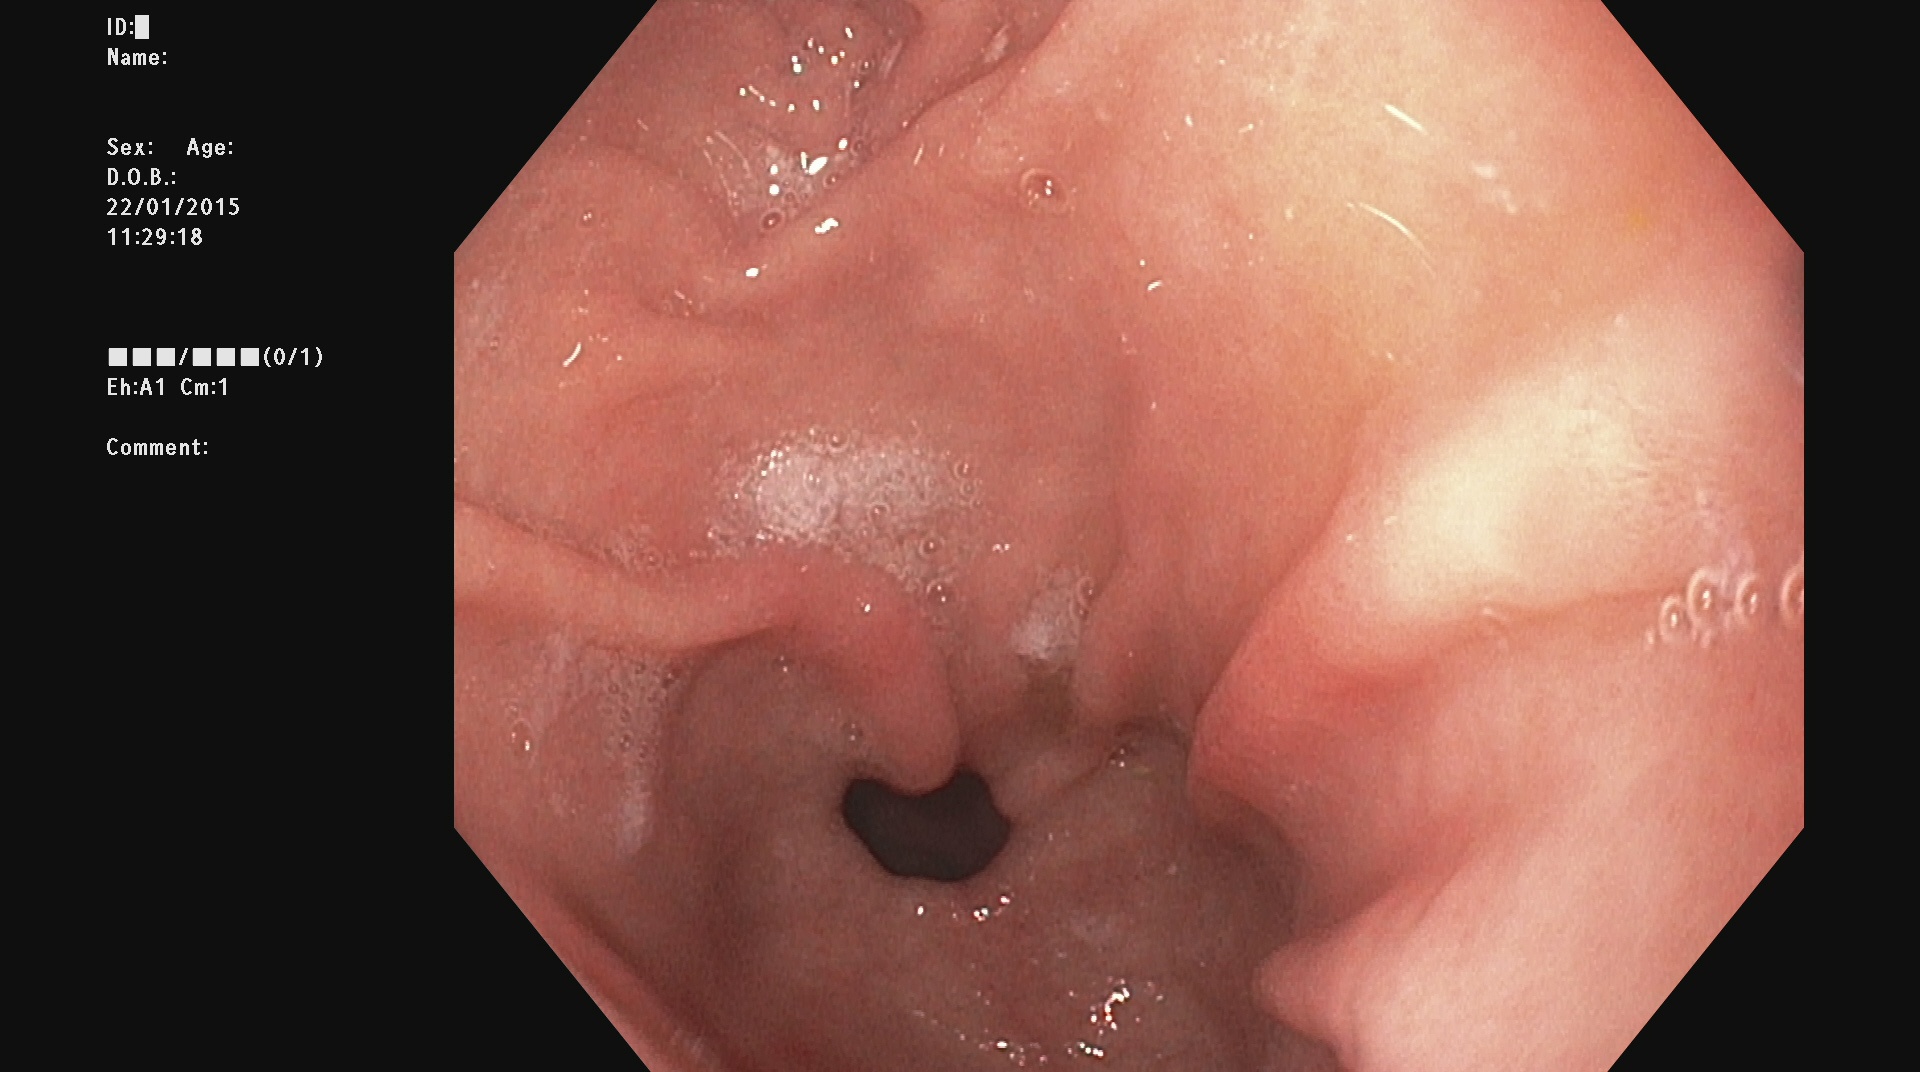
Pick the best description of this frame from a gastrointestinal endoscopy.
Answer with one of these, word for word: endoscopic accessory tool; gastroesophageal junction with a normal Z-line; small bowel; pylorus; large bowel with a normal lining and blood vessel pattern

pylorus